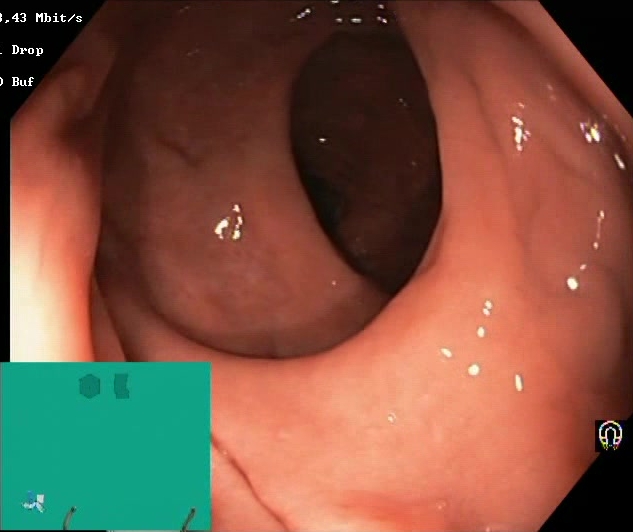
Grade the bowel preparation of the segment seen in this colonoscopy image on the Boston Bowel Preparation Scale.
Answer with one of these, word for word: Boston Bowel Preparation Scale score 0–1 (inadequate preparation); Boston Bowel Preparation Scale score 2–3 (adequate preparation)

Boston Bowel Preparation Scale score 2–3 (adequate preparation)